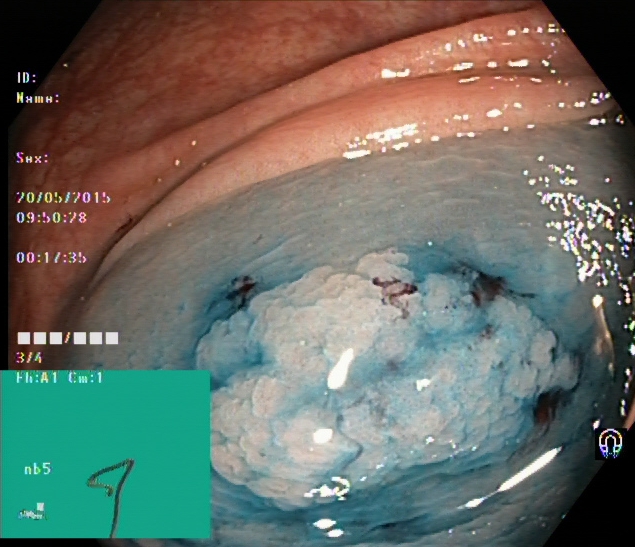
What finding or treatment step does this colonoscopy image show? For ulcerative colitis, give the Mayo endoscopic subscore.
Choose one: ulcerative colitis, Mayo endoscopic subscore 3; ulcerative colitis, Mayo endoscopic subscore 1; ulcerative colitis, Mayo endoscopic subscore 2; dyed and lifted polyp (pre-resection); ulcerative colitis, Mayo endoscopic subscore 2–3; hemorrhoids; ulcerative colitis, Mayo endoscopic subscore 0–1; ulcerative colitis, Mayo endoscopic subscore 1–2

dyed and lifted polyp (pre-resection)